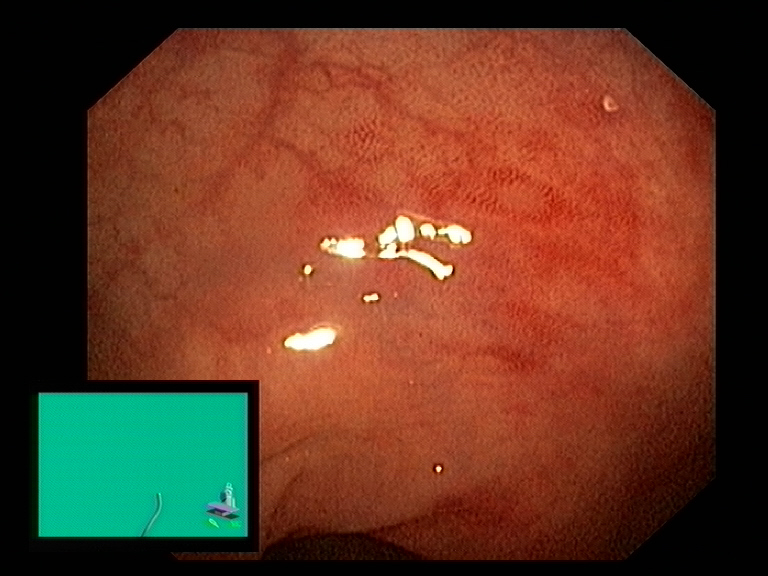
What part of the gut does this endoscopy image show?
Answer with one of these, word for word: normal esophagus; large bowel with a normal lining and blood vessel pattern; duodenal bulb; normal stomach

large bowel with a normal lining and blood vessel pattern